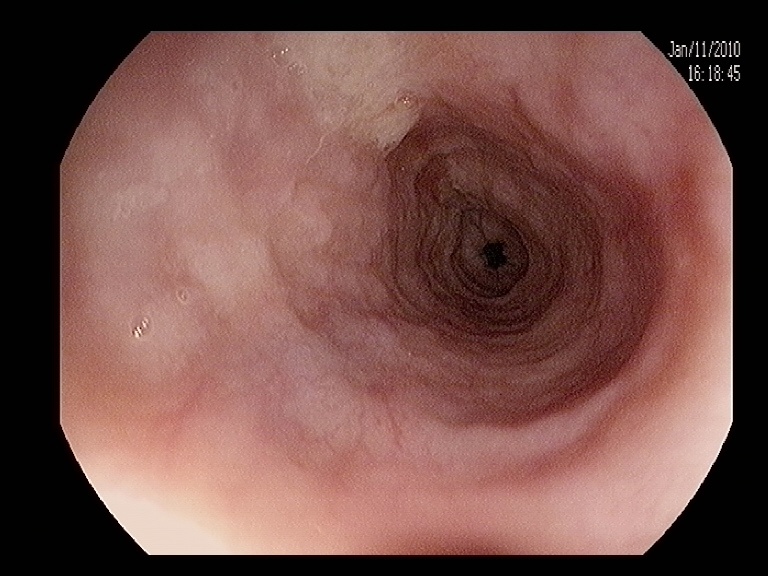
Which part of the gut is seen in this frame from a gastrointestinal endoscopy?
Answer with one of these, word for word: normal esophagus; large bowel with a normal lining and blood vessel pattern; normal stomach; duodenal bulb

normal esophagus